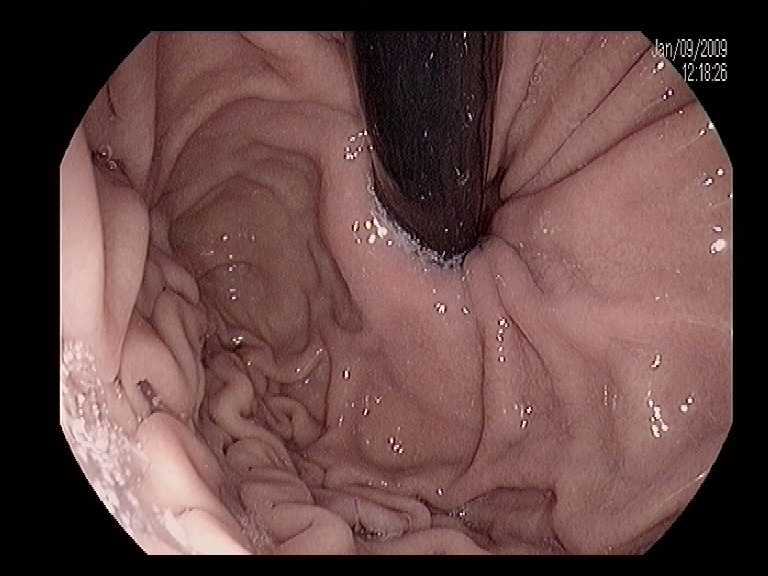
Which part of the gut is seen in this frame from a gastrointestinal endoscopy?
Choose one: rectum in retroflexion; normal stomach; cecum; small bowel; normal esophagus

normal stomach